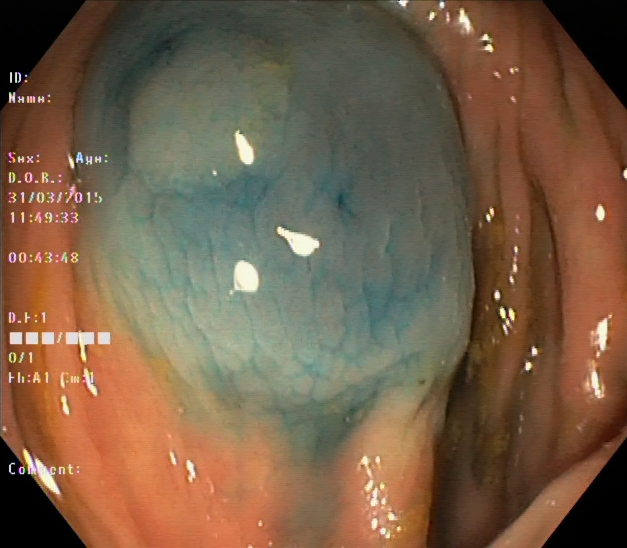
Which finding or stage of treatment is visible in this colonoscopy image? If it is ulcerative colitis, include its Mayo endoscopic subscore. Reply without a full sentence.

dyed and lifted polyp (pre-resection)